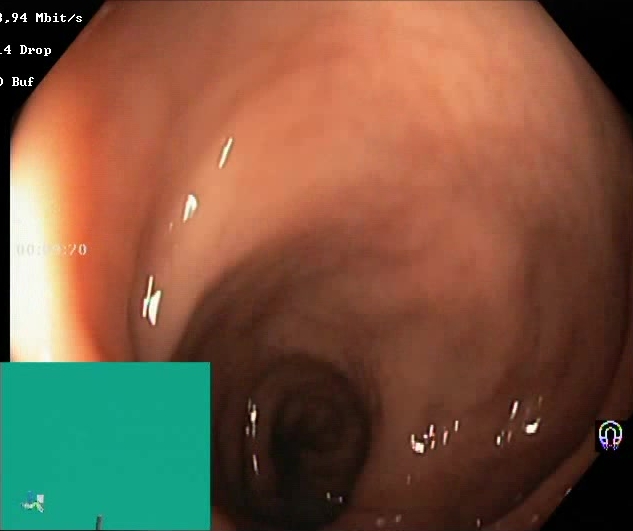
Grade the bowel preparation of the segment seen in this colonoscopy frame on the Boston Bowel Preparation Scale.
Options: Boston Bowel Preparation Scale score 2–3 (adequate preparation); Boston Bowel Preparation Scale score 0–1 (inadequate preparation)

Boston Bowel Preparation Scale score 2–3 (adequate preparation)